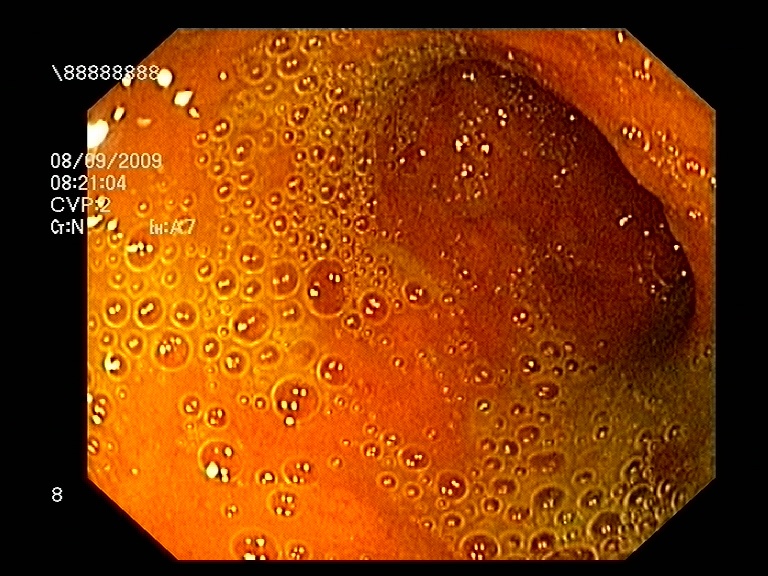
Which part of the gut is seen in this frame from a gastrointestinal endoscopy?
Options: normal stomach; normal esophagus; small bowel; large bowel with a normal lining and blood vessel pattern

small bowel